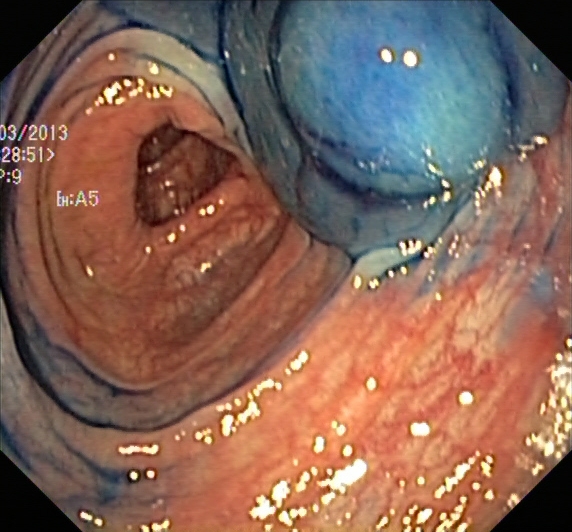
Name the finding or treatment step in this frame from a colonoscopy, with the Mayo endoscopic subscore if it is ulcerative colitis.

dyed and lifted polyp (pre-resection)